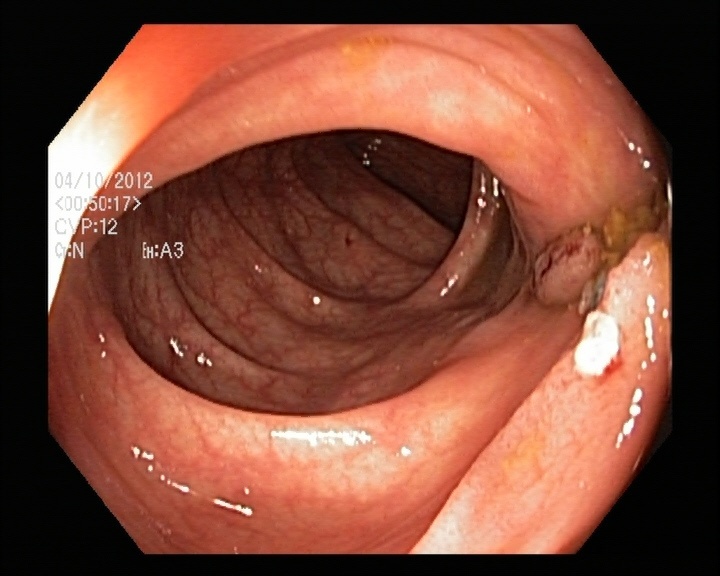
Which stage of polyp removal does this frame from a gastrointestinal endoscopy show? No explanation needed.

resected polyp